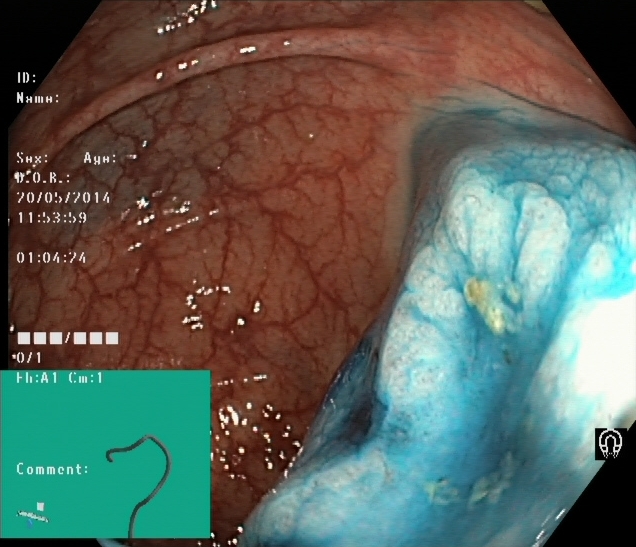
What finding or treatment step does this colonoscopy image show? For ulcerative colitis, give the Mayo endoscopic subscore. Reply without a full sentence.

dyed and lifted polyp (pre-resection)